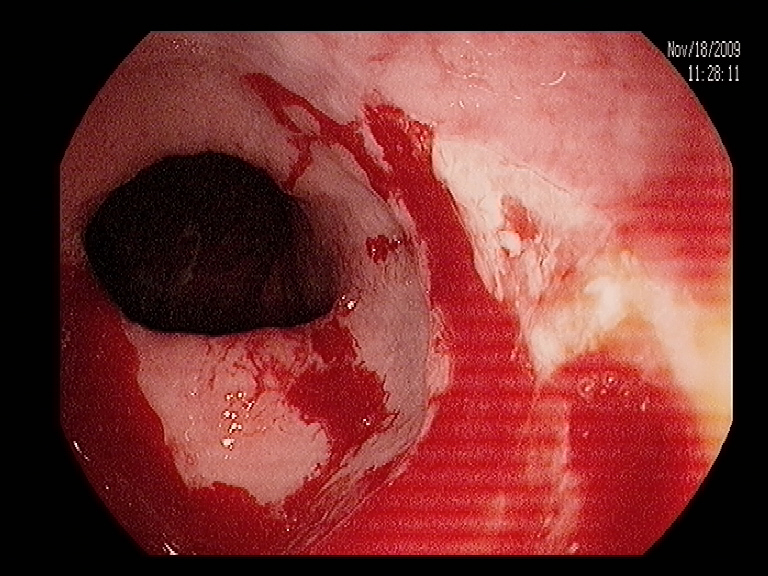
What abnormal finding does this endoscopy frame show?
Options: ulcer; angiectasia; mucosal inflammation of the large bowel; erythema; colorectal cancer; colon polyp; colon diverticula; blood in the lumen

blood in the lumen